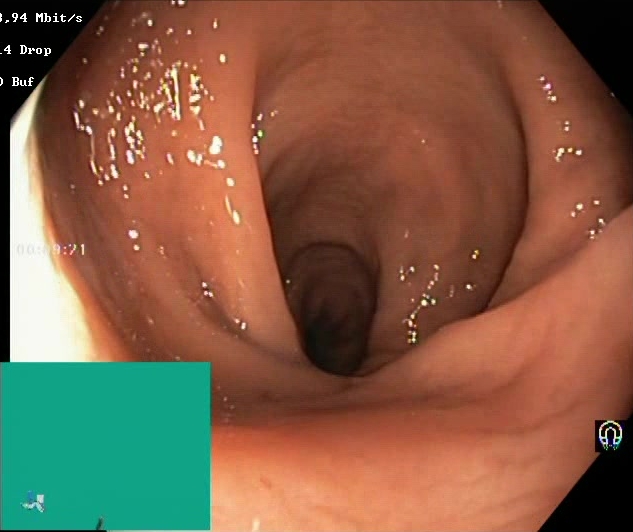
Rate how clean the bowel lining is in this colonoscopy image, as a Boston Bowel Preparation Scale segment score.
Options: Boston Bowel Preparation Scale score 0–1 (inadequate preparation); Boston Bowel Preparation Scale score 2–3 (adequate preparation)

Boston Bowel Preparation Scale score 2–3 (adequate preparation)